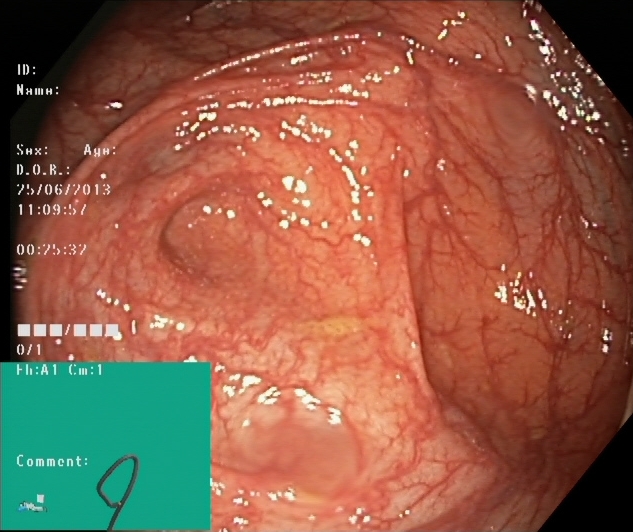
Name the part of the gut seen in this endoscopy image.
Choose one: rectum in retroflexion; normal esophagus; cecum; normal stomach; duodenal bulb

cecum